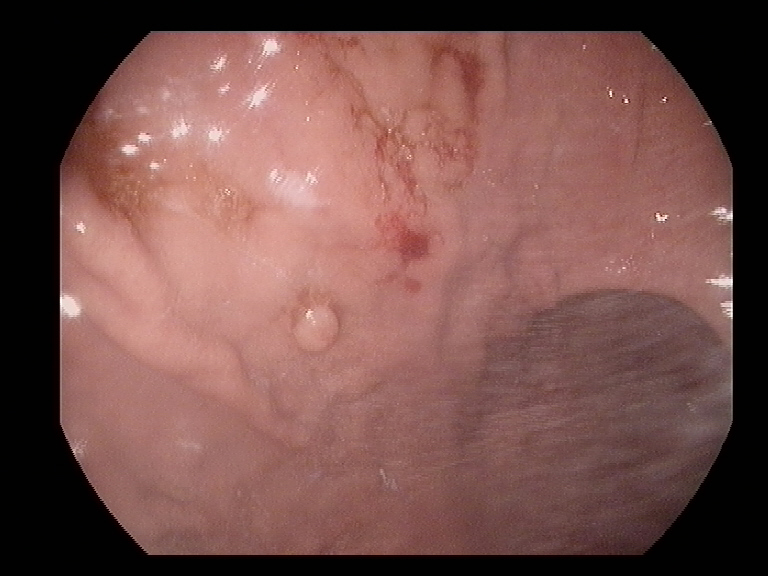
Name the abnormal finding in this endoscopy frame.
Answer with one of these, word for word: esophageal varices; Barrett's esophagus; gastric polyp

gastric polyp